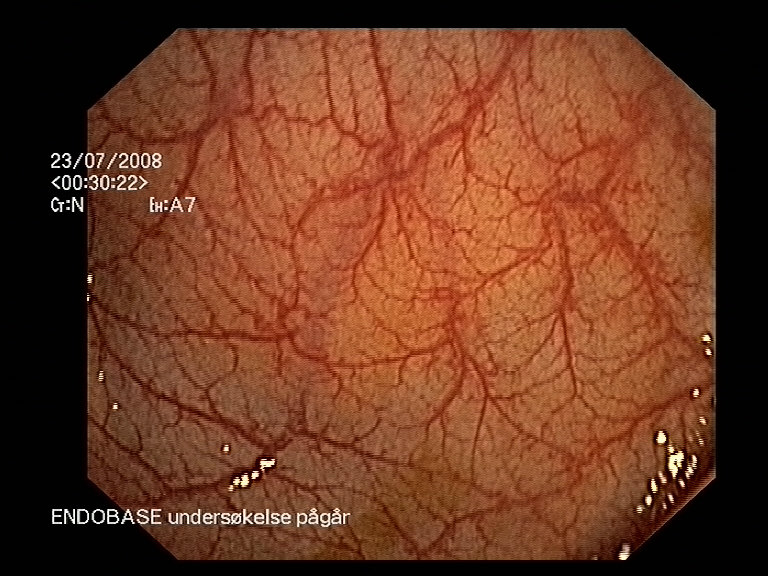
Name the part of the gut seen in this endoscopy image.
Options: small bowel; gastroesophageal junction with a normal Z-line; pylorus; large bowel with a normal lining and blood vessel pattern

large bowel with a normal lining and blood vessel pattern